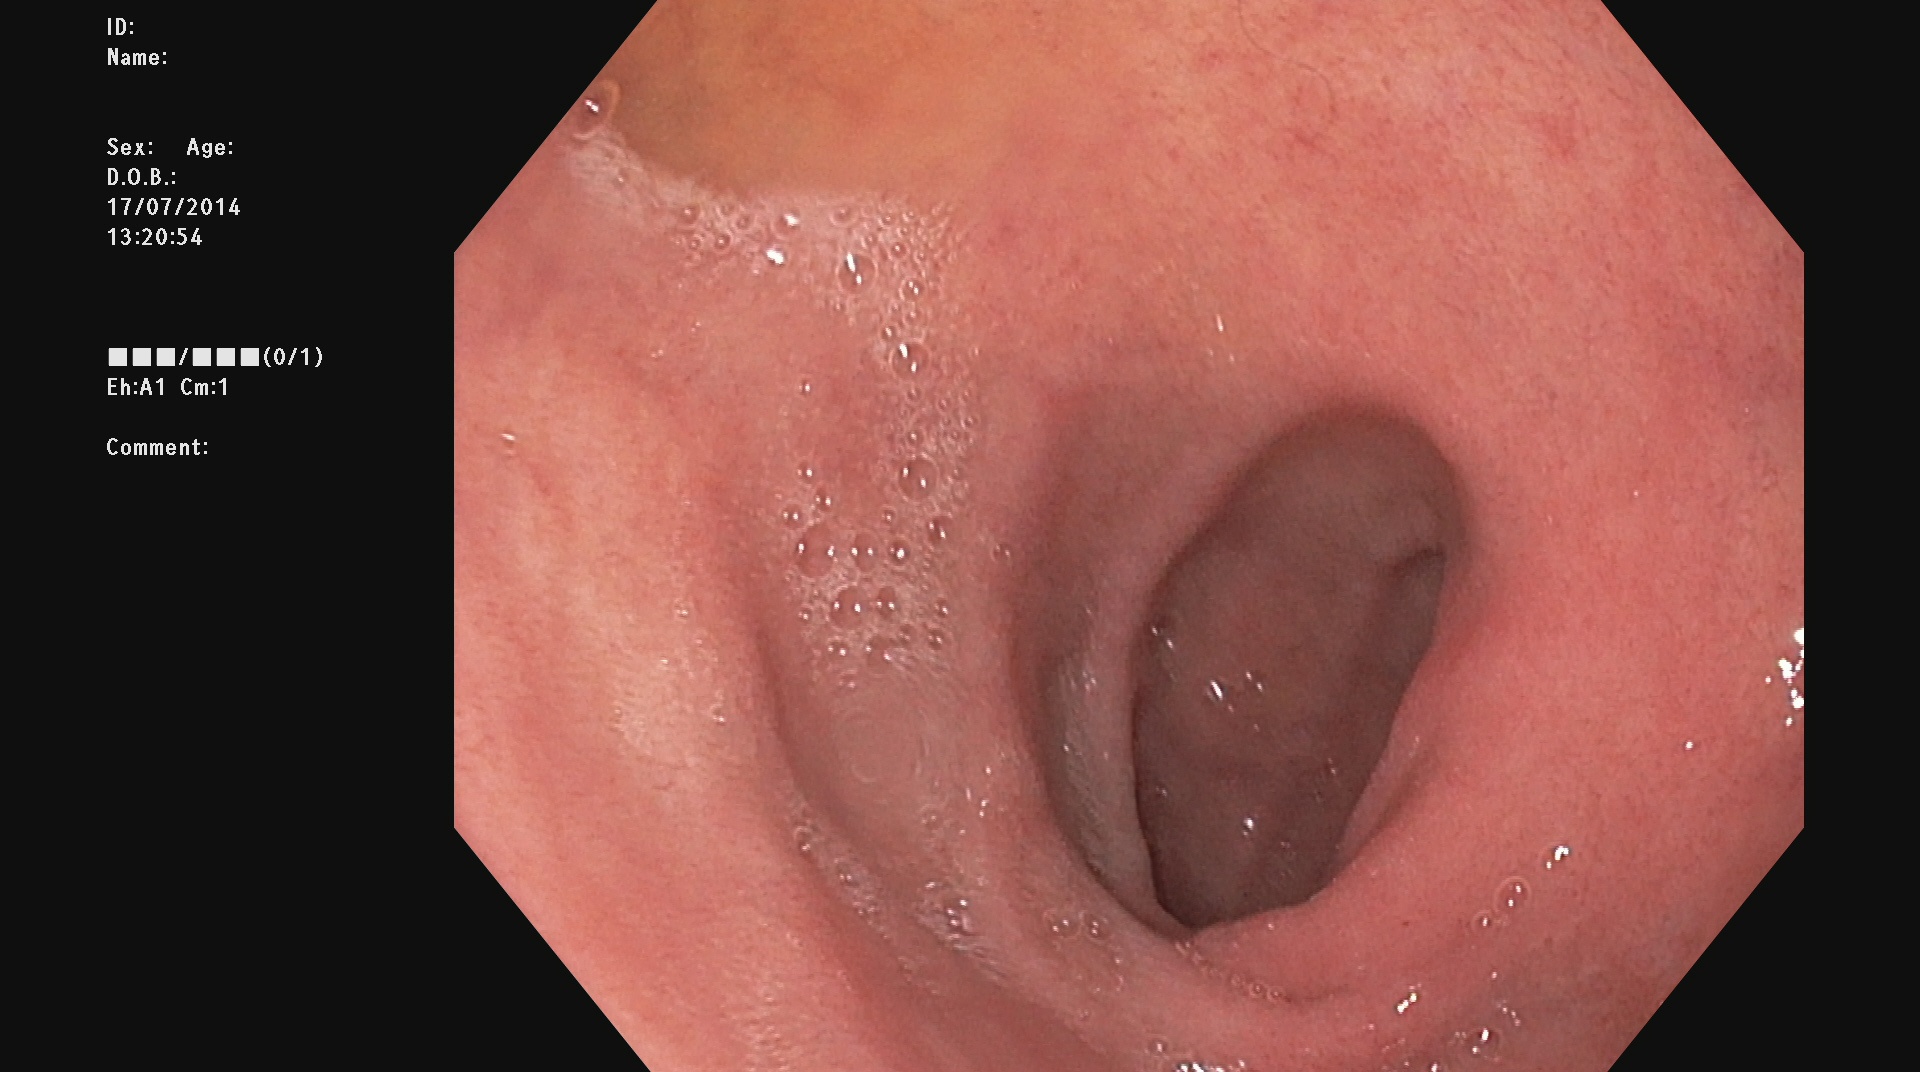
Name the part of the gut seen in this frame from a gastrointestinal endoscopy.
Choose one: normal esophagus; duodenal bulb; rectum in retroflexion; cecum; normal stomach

duodenal bulb